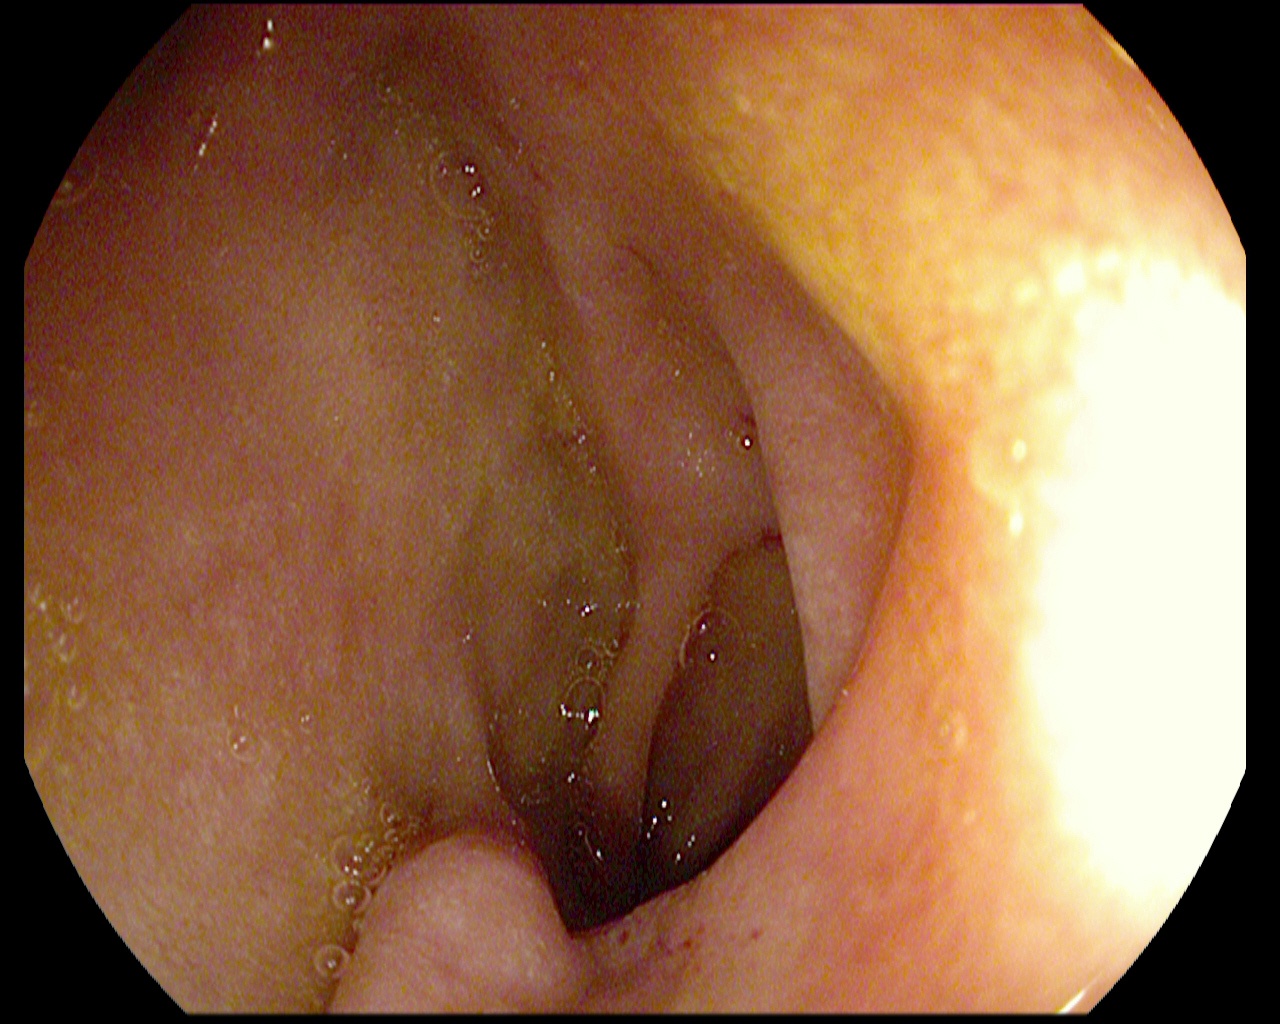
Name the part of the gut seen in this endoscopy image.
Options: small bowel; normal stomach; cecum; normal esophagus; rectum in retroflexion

small bowel